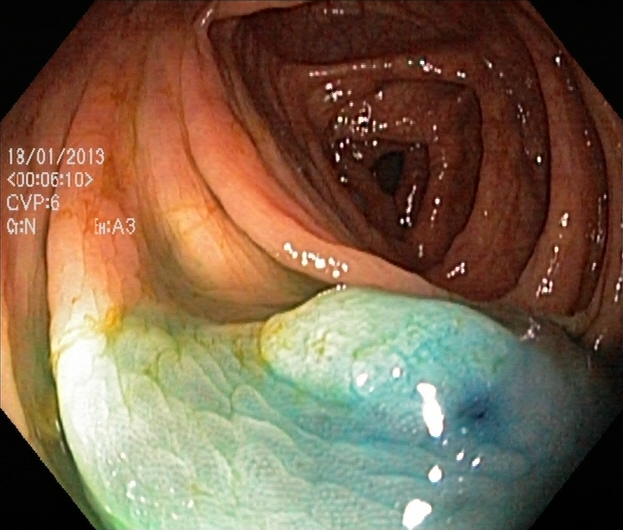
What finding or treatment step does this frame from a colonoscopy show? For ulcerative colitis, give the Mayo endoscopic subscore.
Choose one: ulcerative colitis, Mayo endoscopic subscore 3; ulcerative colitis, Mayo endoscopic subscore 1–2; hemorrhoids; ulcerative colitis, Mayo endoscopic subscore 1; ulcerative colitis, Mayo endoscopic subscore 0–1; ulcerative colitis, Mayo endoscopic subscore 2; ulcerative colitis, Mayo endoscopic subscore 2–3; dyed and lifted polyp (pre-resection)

dyed and lifted polyp (pre-resection)